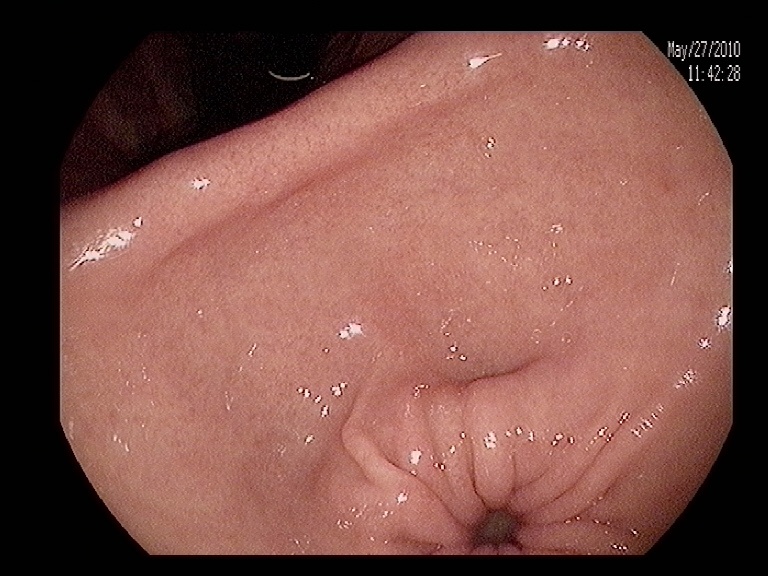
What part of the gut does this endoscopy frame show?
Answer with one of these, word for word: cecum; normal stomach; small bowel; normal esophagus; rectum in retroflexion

normal stomach